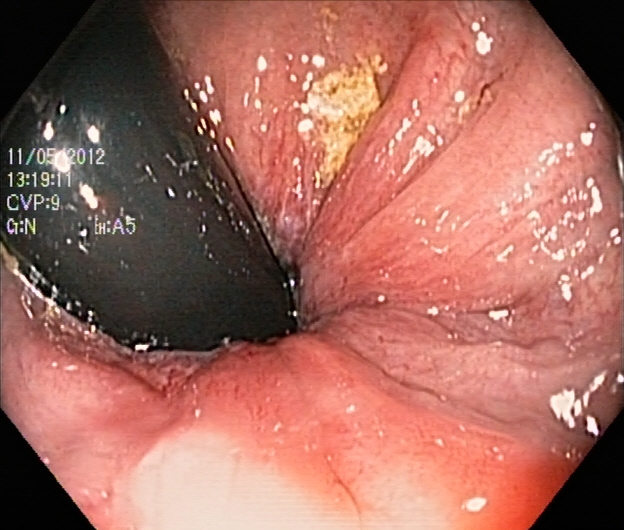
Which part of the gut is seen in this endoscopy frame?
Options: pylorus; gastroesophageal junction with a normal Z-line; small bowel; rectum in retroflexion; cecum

rectum in retroflexion